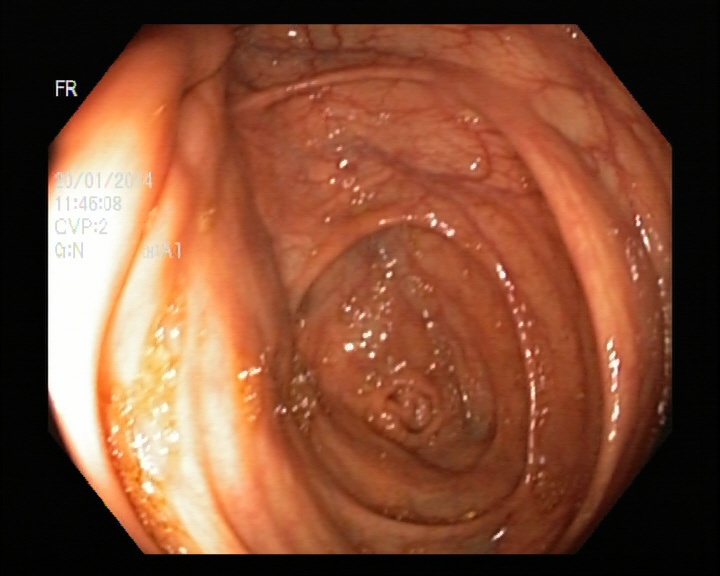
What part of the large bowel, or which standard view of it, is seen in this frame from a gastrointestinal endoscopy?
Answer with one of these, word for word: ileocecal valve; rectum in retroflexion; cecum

cecum